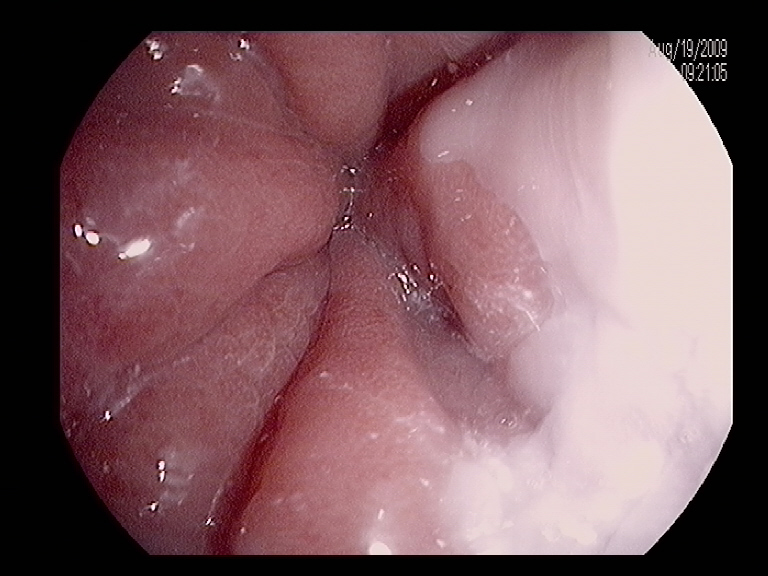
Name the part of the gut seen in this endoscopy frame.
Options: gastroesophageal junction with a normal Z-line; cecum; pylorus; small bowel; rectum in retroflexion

gastroesophageal junction with a normal Z-line